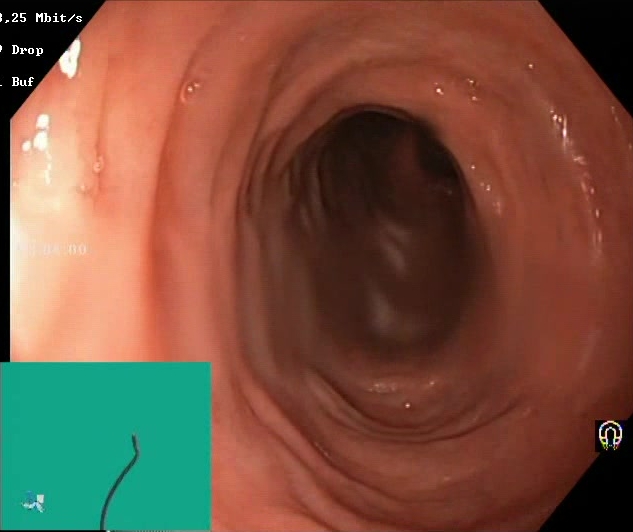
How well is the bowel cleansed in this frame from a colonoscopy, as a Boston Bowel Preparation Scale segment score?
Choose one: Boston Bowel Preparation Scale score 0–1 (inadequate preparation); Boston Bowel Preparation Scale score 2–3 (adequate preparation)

Boston Bowel Preparation Scale score 2–3 (adequate preparation)